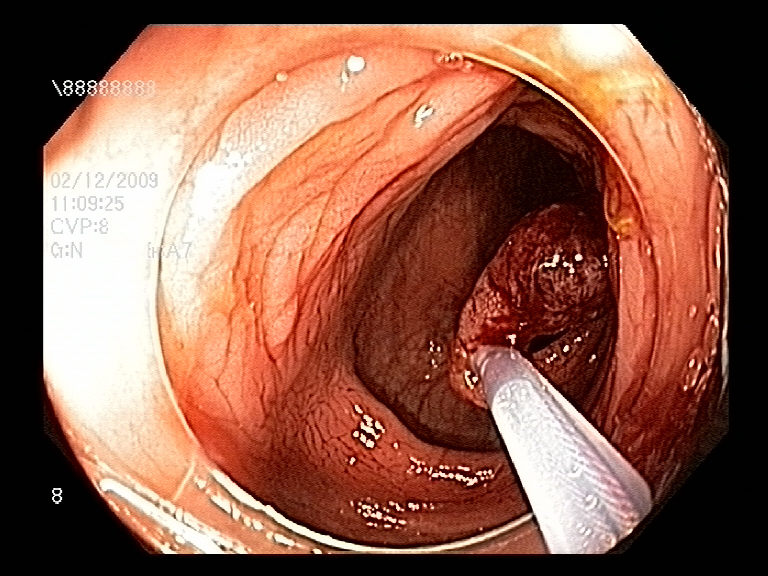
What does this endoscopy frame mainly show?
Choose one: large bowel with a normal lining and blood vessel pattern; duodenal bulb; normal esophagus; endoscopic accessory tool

endoscopic accessory tool